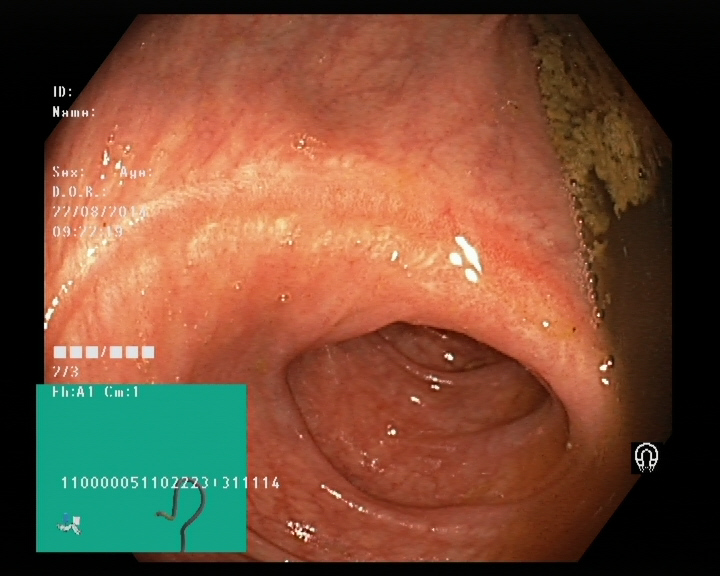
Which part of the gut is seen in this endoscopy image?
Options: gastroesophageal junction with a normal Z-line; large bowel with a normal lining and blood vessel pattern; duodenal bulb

large bowel with a normal lining and blood vessel pattern